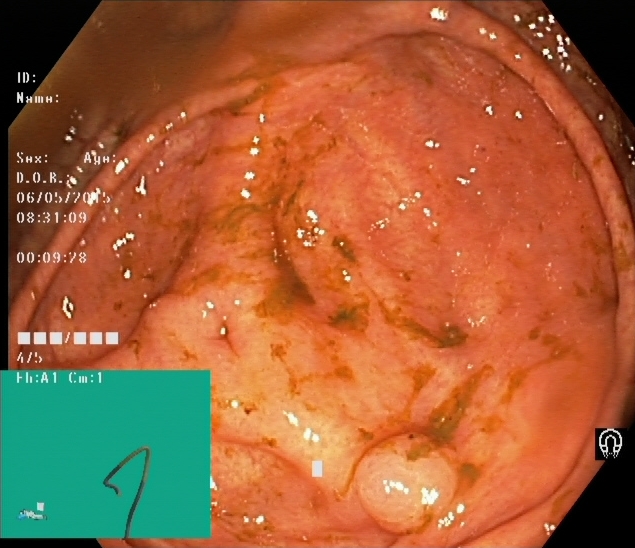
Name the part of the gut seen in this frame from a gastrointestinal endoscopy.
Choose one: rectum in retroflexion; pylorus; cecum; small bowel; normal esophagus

cecum